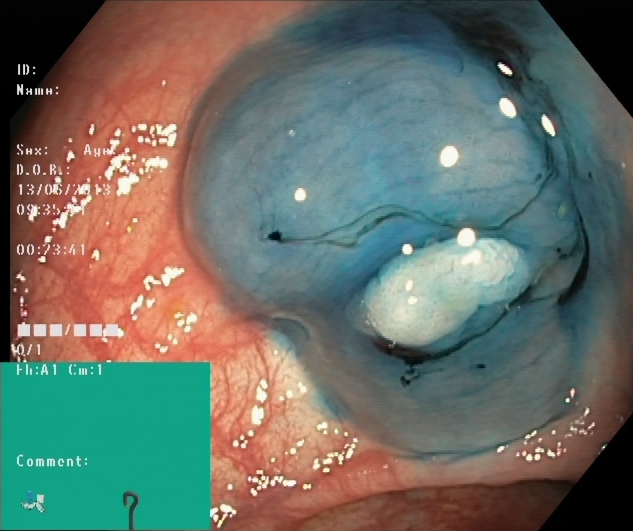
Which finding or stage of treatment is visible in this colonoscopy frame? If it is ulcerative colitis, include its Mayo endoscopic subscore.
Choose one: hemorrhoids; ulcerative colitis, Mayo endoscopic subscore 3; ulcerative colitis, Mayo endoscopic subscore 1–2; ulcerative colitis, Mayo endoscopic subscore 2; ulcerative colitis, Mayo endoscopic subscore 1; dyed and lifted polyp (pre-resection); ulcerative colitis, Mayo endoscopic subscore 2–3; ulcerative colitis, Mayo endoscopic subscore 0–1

dyed and lifted polyp (pre-resection)